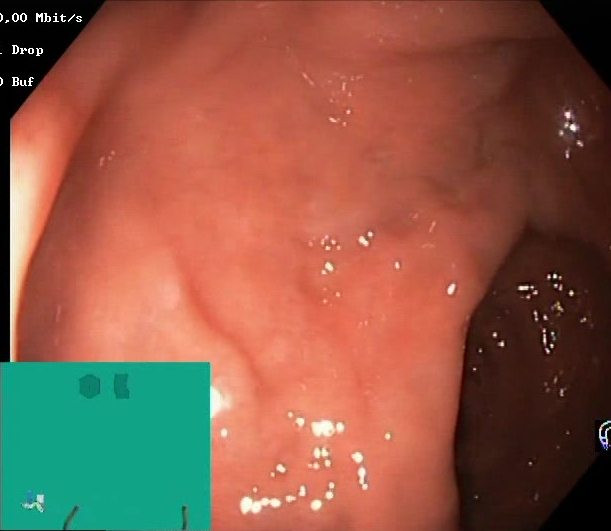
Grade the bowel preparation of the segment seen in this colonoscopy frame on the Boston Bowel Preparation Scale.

Boston Bowel Preparation Scale score 2–3 (adequate preparation)